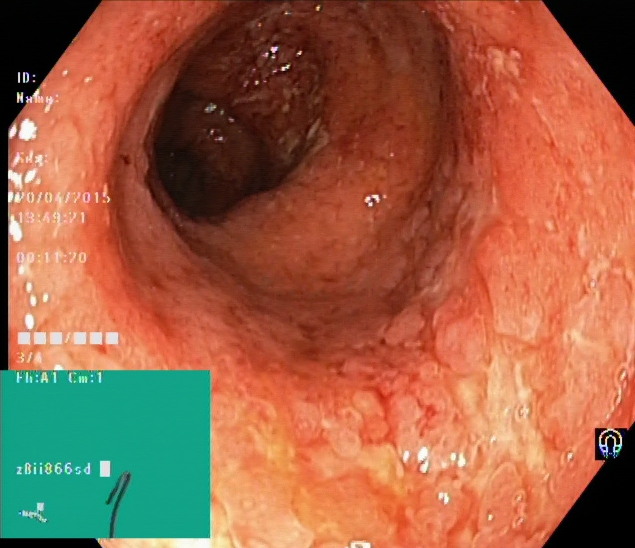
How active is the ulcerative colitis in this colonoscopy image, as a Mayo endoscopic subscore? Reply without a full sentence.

ulcerative colitis, Mayo endoscopic subscore 3